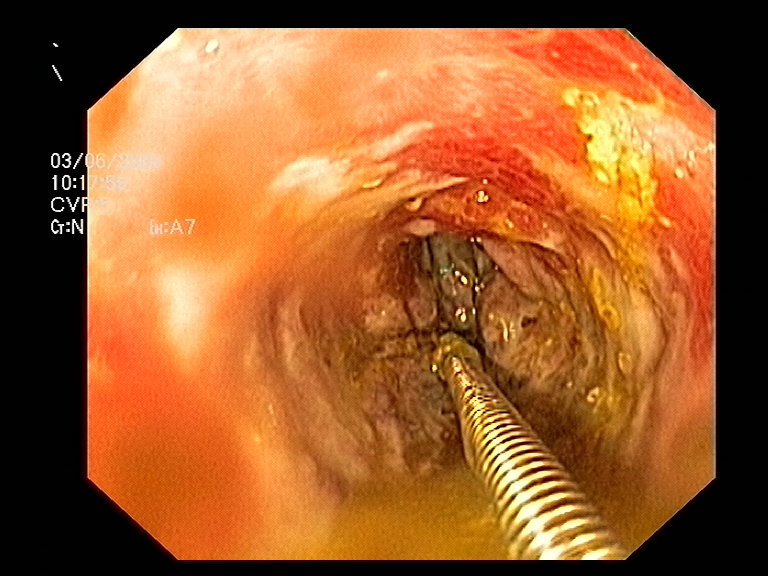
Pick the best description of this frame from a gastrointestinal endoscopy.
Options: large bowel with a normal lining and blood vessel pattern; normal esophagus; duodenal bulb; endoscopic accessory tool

endoscopic accessory tool